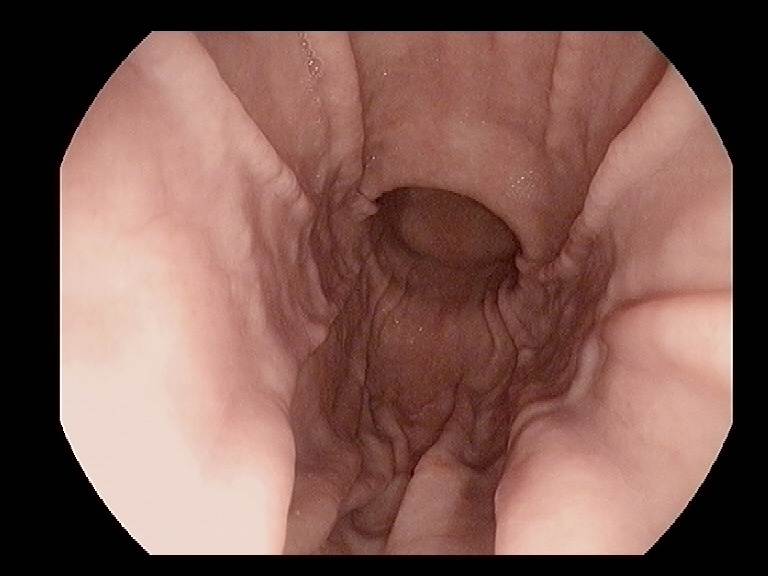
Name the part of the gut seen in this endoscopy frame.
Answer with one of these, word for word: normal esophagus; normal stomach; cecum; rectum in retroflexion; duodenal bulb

normal stomach